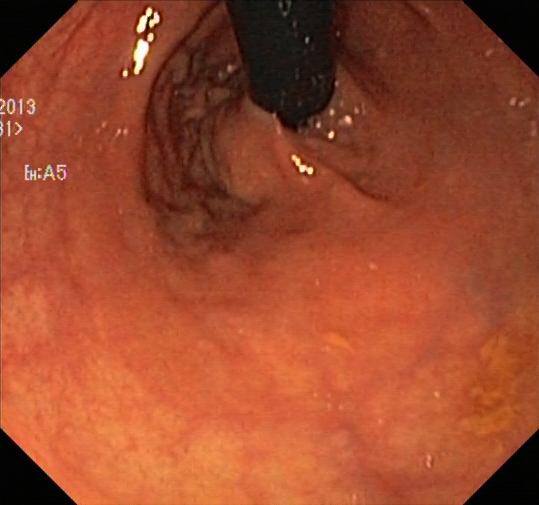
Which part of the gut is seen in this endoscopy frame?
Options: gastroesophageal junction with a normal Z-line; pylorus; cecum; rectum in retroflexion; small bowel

rectum in retroflexion